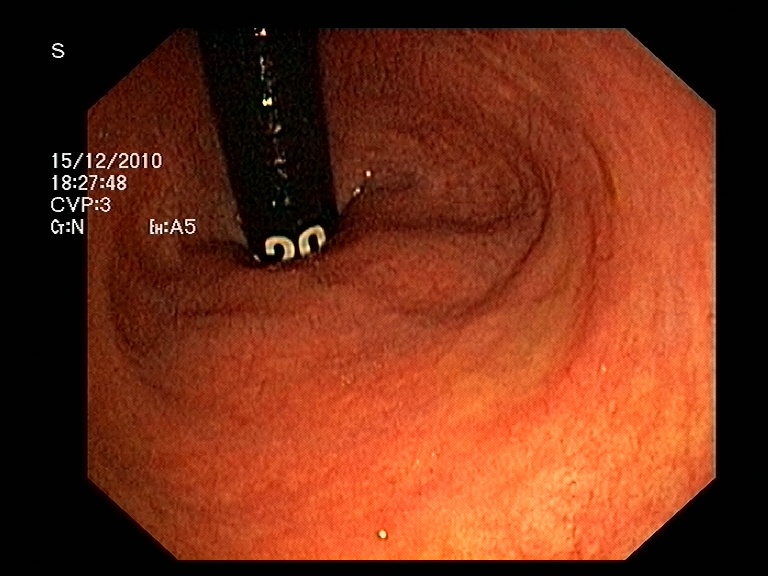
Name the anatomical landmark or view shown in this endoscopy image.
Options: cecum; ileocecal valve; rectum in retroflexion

rectum in retroflexion